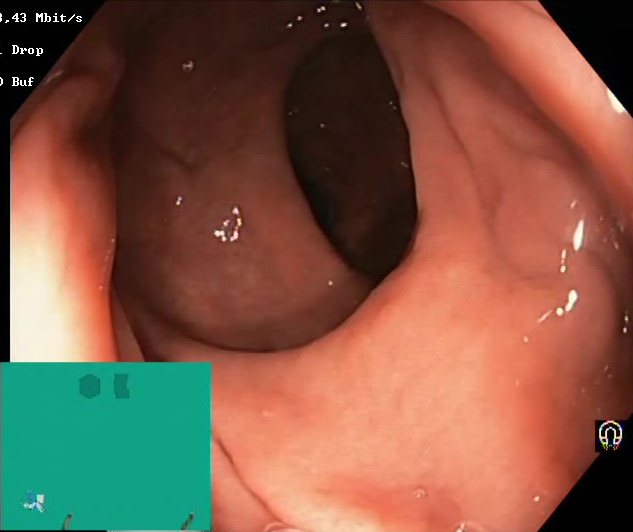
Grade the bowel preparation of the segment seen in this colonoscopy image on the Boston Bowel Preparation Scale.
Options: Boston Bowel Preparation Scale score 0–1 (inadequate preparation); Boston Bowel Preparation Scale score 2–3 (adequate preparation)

Boston Bowel Preparation Scale score 2–3 (adequate preparation)